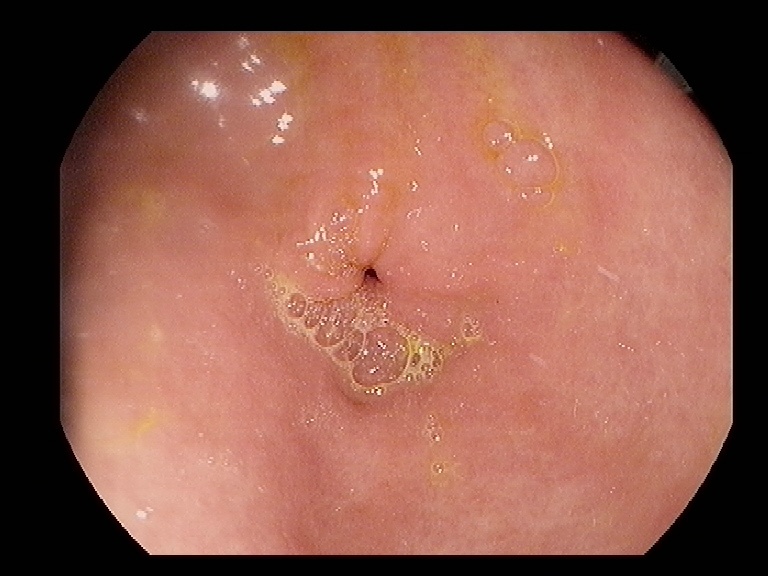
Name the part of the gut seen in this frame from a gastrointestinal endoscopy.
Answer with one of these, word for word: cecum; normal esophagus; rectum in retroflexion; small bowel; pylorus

pylorus